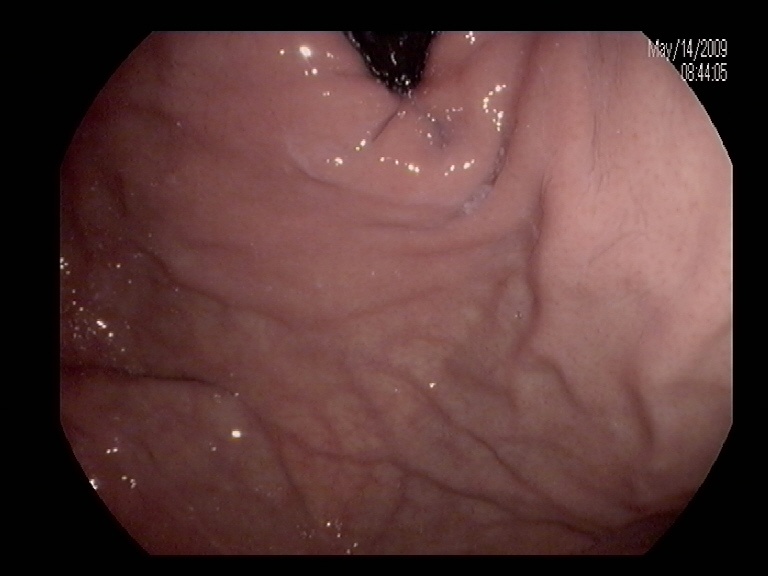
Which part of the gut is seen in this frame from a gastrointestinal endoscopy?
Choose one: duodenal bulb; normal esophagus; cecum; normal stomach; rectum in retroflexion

normal stomach